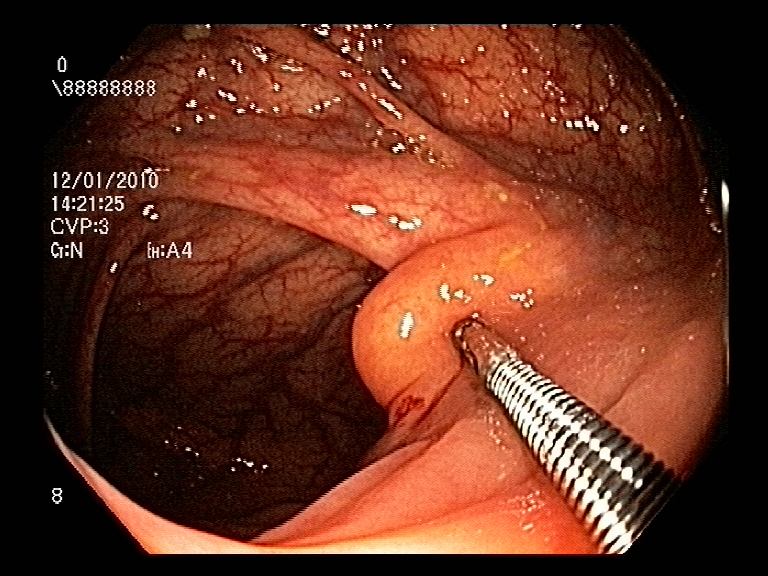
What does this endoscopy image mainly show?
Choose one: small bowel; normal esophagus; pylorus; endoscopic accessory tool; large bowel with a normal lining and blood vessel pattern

endoscopic accessory tool